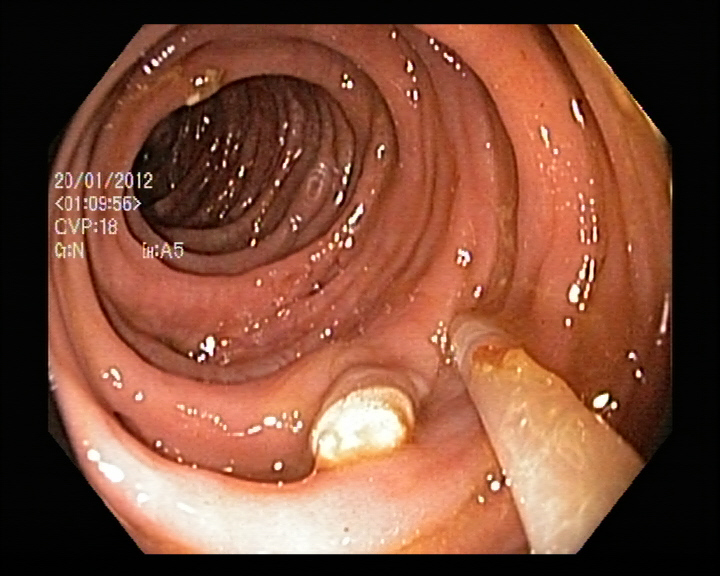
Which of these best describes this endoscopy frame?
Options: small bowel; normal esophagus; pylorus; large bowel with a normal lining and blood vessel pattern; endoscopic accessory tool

endoscopic accessory tool